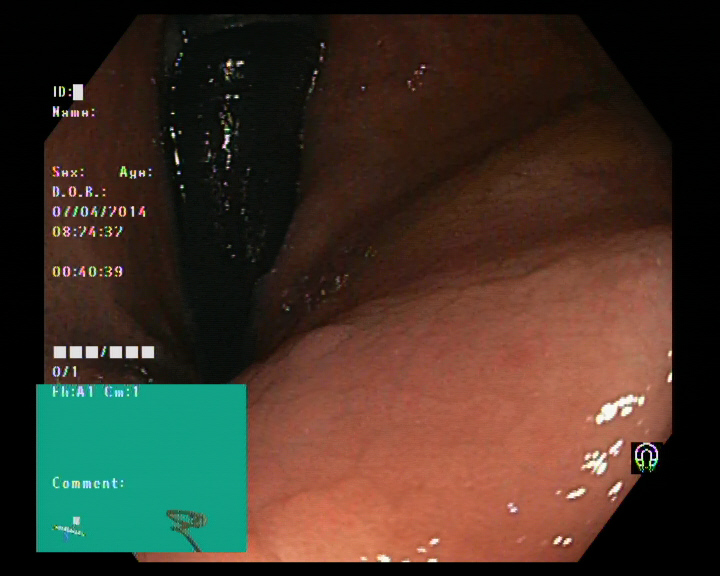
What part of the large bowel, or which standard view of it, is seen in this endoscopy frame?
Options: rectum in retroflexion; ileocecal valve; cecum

rectum in retroflexion